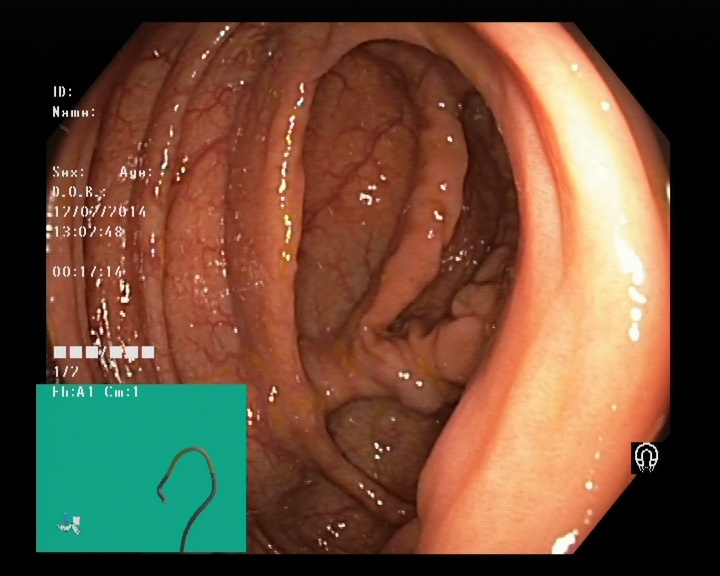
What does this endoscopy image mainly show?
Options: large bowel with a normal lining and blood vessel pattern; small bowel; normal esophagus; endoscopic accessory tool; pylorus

large bowel with a normal lining and blood vessel pattern